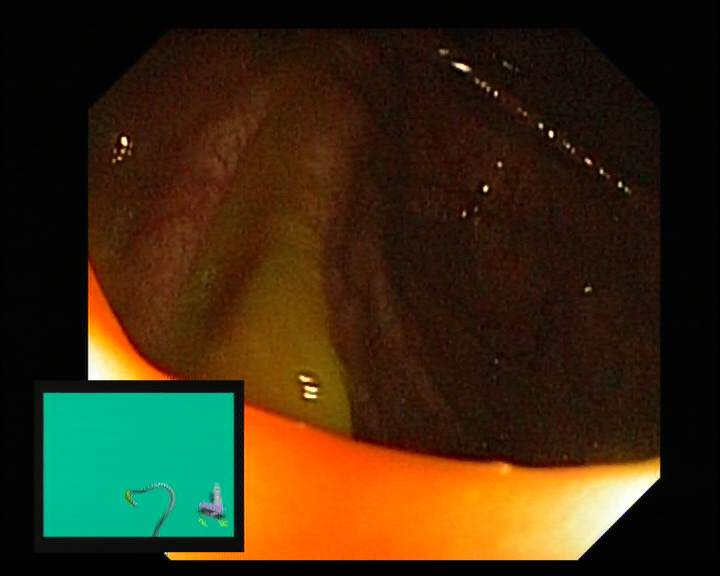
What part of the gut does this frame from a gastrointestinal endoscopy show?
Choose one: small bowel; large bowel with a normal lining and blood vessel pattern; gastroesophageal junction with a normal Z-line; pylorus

large bowel with a normal lining and blood vessel pattern